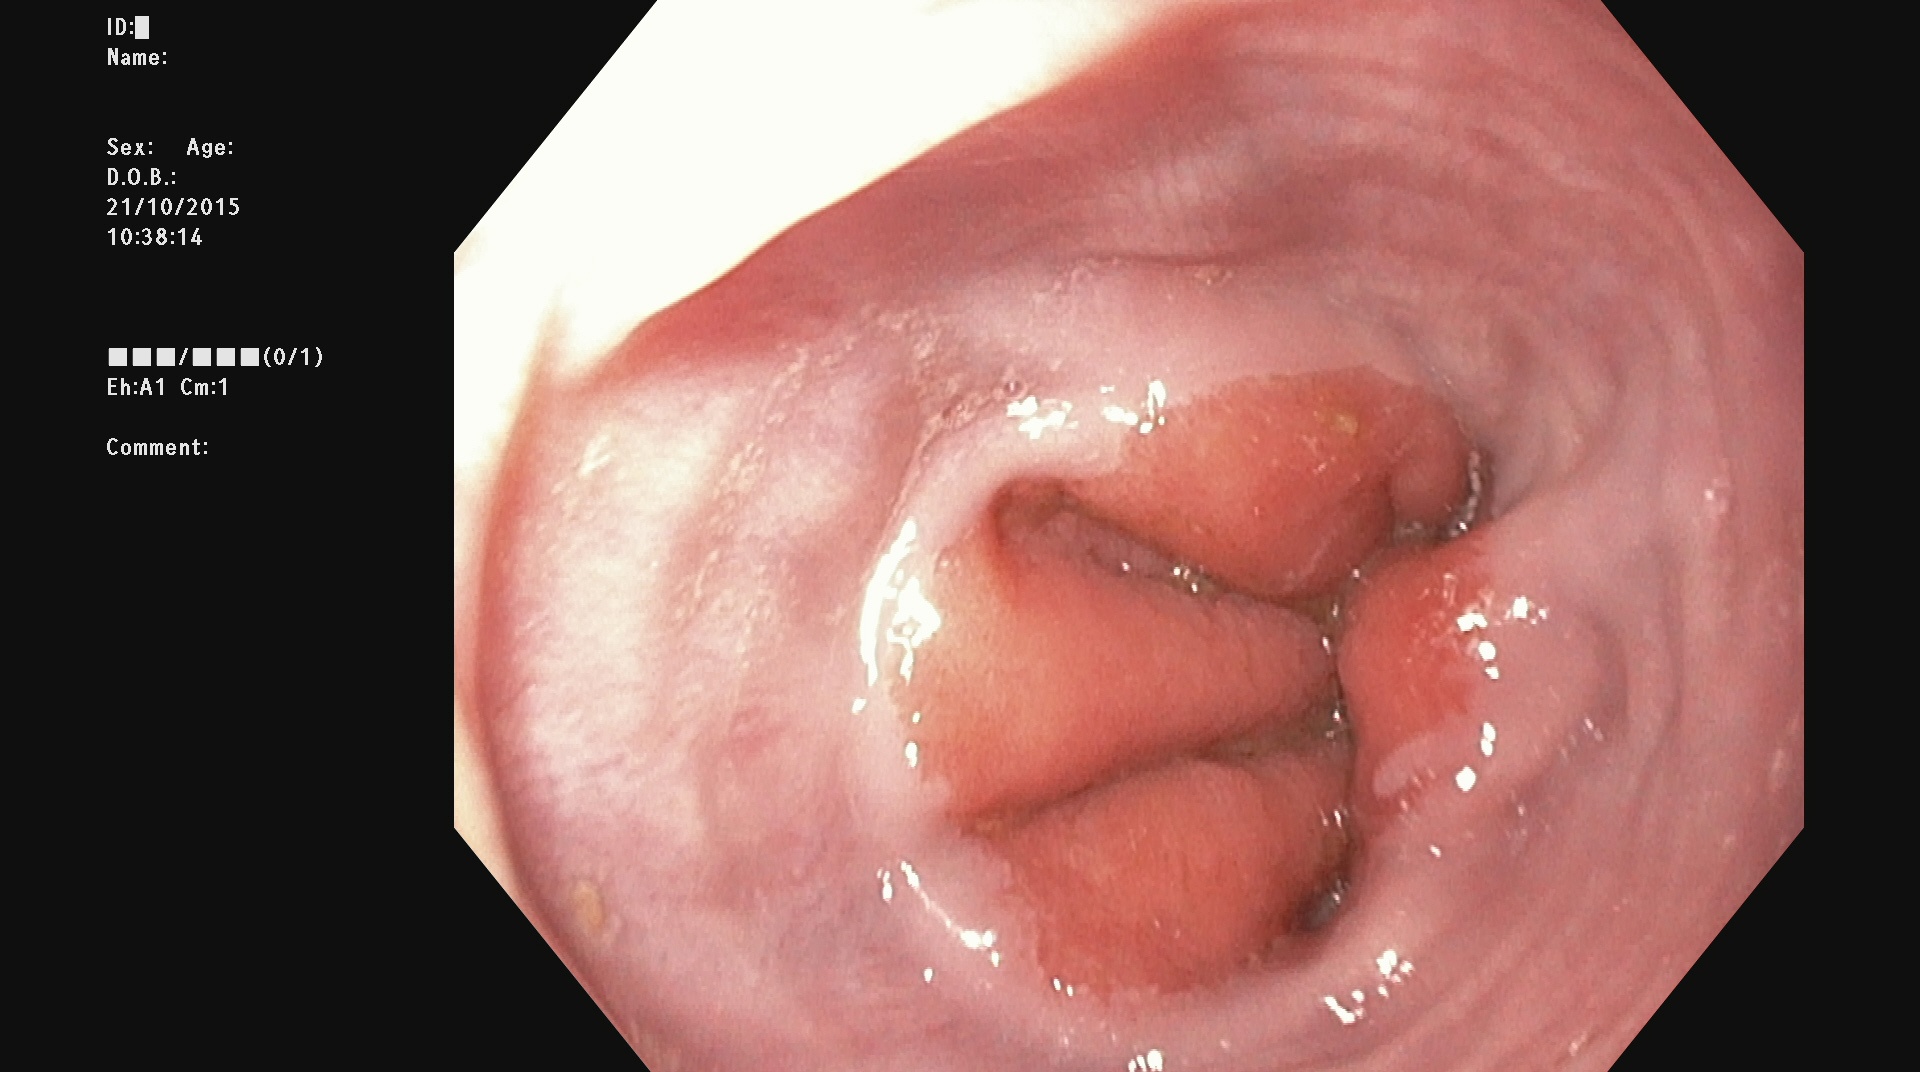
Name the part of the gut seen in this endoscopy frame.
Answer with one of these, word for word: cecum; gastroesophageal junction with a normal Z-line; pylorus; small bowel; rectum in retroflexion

gastroesophageal junction with a normal Z-line